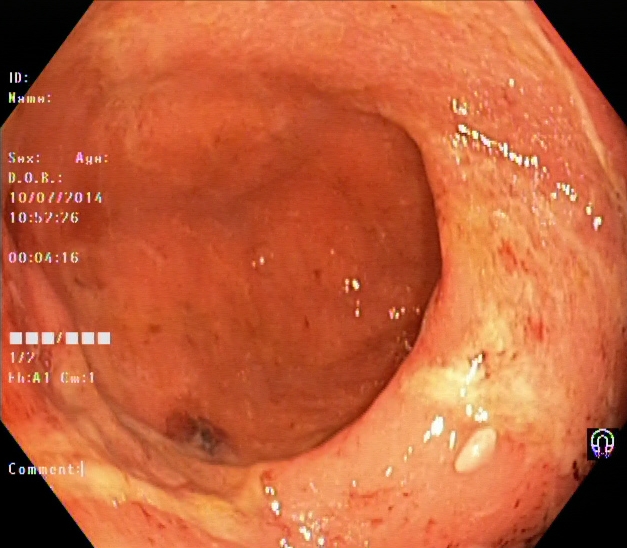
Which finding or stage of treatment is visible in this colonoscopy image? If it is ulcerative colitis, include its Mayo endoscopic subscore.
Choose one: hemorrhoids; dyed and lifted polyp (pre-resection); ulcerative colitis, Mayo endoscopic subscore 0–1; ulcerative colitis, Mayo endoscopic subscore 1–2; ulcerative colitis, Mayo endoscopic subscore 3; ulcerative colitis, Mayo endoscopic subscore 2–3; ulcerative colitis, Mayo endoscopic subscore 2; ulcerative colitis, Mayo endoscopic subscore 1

ulcerative colitis, Mayo endoscopic subscore 1